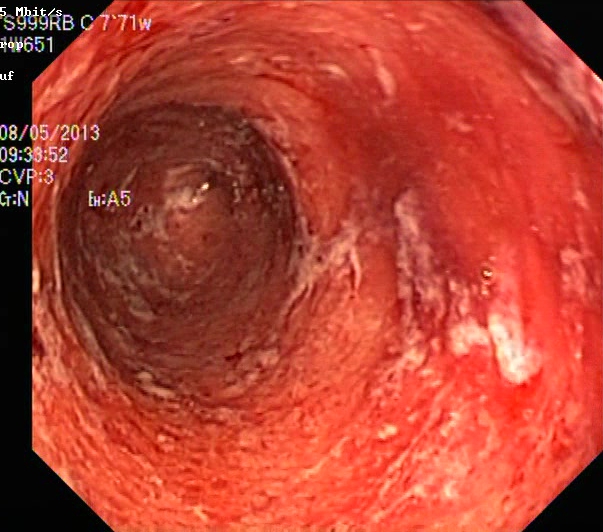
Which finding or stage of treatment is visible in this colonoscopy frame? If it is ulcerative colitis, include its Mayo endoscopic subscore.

ulcerative colitis, Mayo endoscopic subscore 3